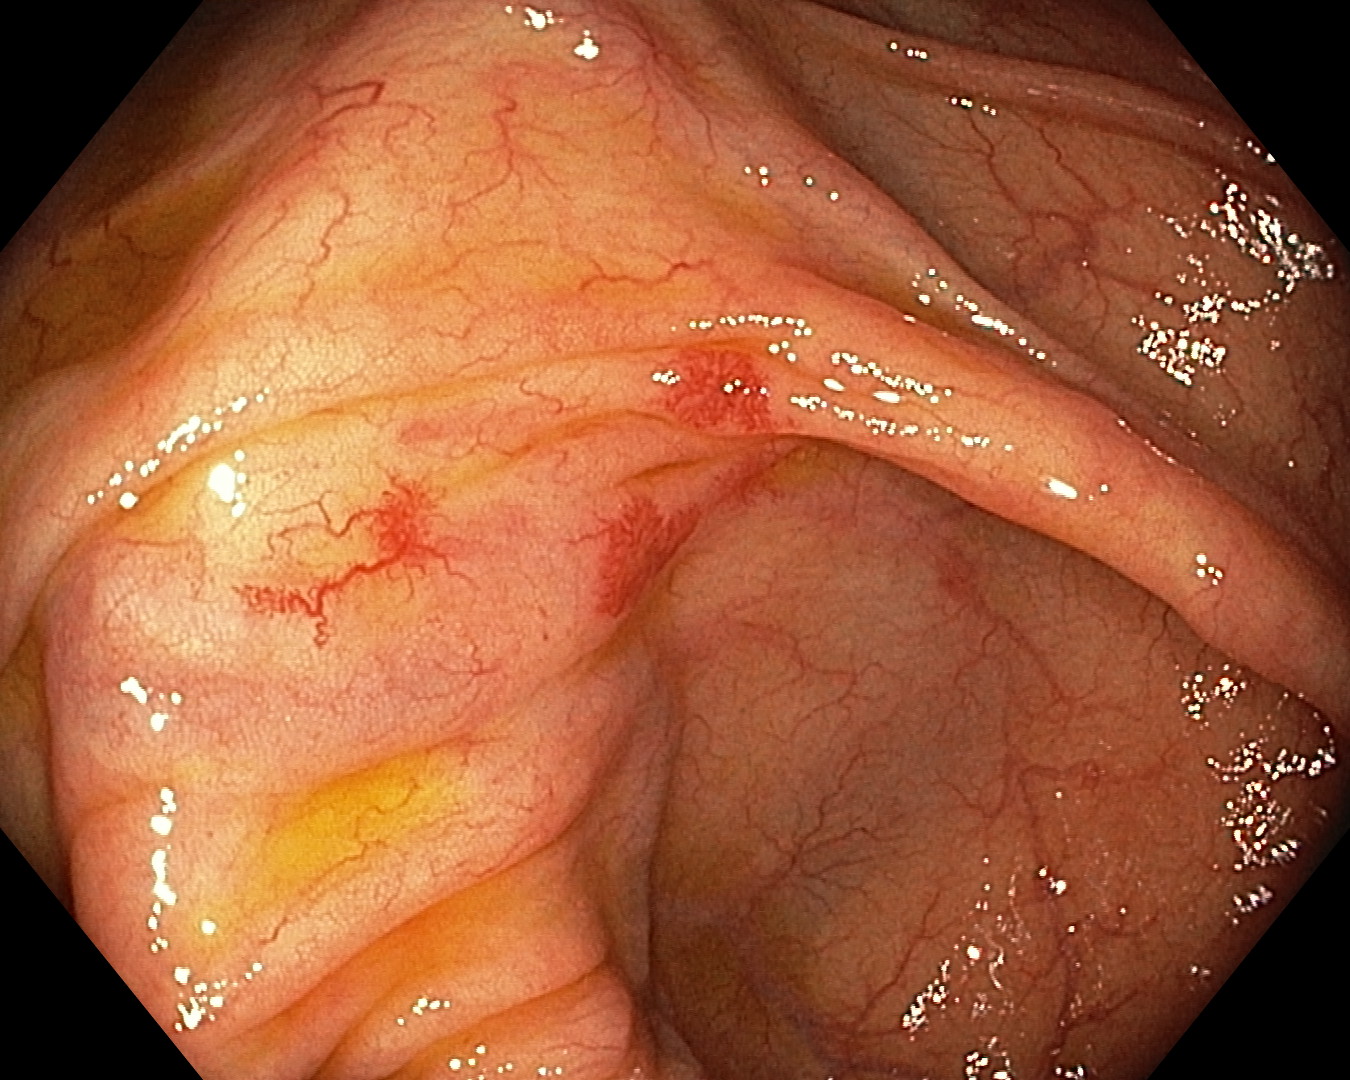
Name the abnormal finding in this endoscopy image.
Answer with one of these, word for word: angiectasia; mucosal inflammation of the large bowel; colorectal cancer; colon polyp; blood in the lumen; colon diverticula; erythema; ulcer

angiectasia